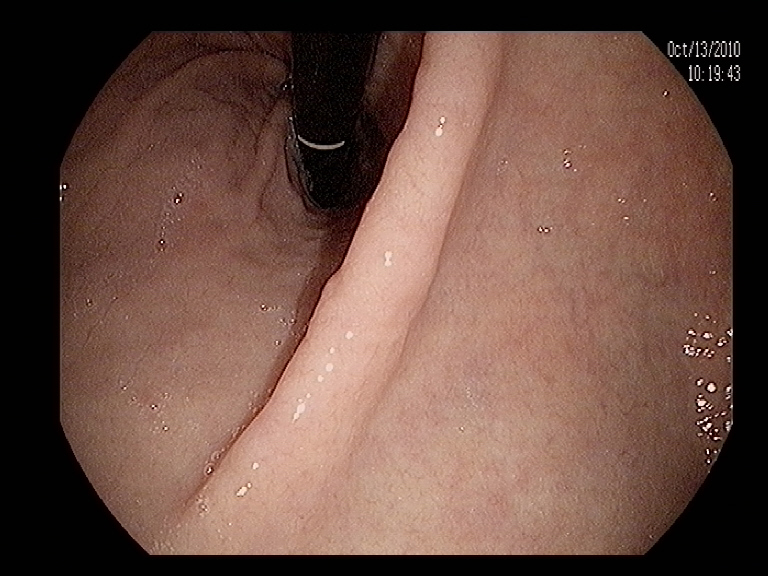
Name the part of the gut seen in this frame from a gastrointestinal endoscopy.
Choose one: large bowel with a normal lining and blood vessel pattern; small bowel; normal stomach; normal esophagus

normal stomach